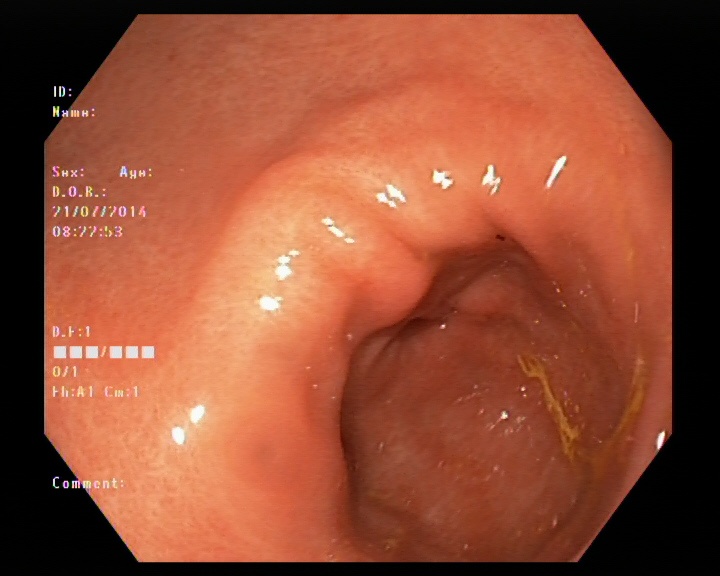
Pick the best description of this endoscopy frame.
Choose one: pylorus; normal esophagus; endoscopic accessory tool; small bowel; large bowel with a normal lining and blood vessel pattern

pylorus